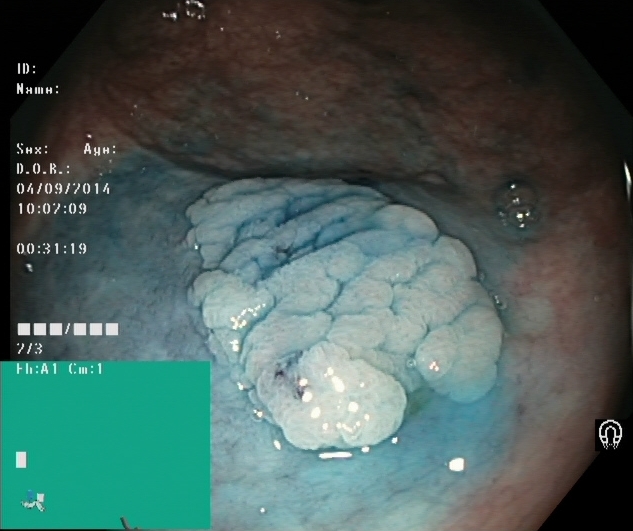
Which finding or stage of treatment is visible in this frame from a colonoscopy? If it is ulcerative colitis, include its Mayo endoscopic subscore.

dyed and lifted polyp (pre-resection)